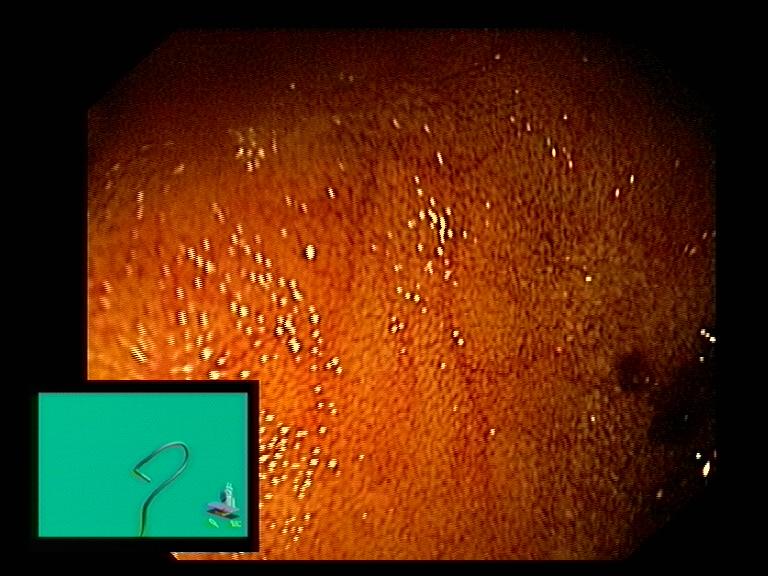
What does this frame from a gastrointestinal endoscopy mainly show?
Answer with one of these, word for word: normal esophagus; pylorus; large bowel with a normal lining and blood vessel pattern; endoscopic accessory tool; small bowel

small bowel